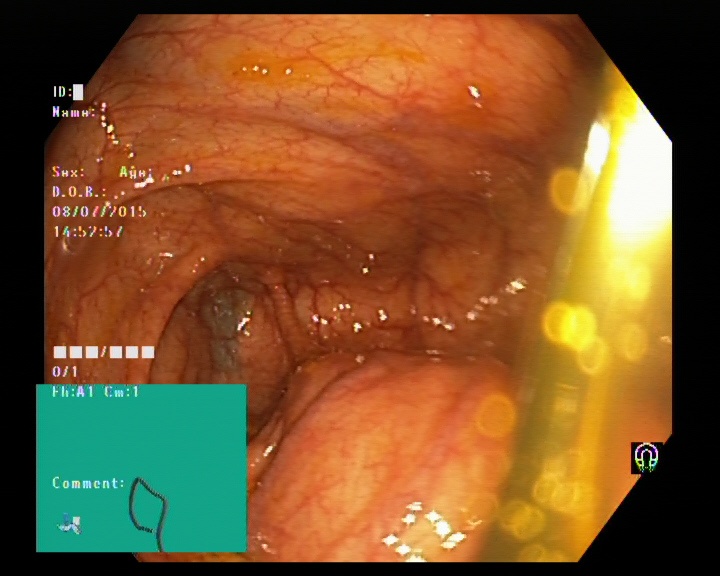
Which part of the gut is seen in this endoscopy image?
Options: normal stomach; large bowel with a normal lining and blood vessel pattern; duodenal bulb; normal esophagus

large bowel with a normal lining and blood vessel pattern